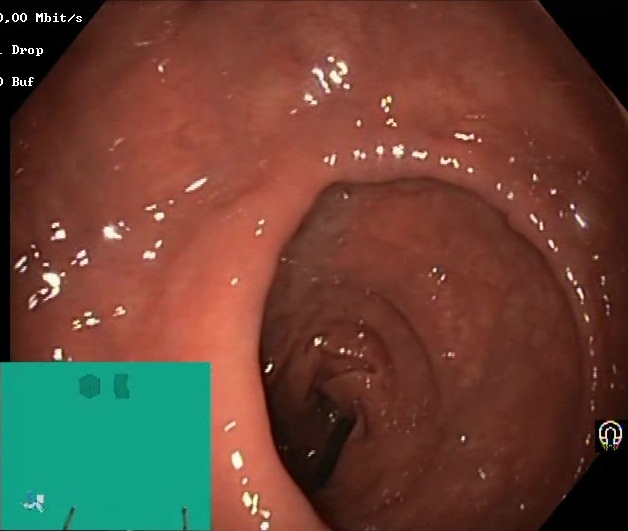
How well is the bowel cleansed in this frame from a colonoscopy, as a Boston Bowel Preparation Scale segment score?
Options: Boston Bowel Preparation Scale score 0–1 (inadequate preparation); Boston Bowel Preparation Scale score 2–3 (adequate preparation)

Boston Bowel Preparation Scale score 2–3 (adequate preparation)